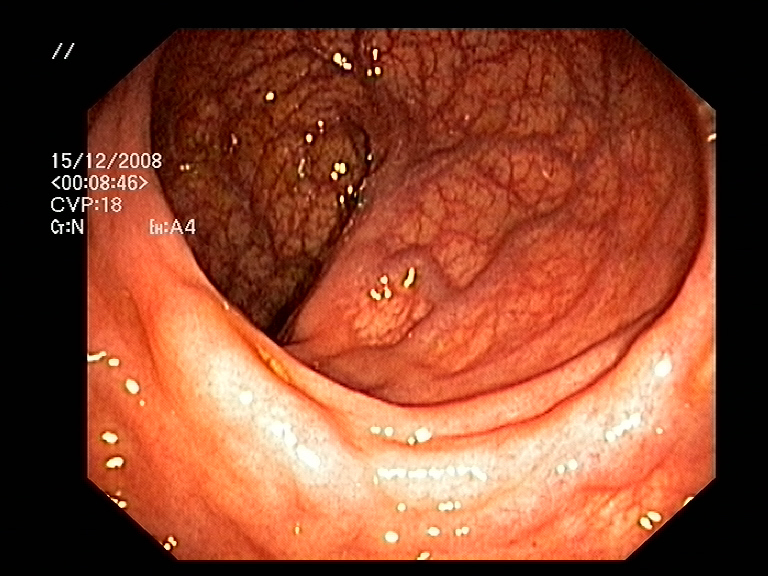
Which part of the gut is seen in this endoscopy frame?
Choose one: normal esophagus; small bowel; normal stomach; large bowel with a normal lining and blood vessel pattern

large bowel with a normal lining and blood vessel pattern